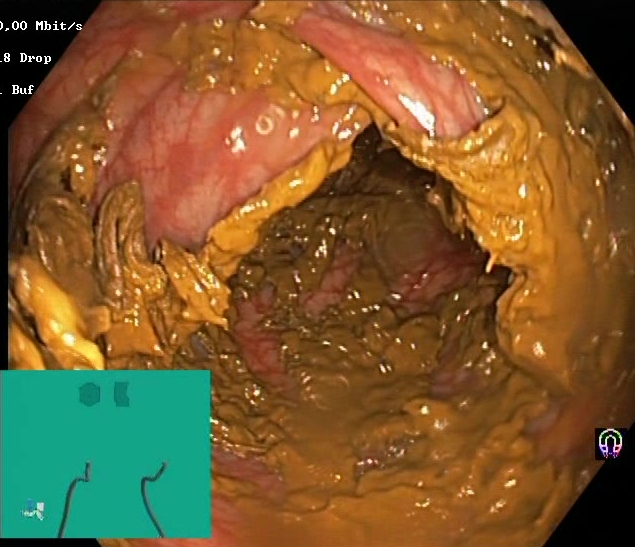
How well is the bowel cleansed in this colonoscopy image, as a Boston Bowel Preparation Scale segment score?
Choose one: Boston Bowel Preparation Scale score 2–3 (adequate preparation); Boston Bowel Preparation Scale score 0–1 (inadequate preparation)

Boston Bowel Preparation Scale score 0–1 (inadequate preparation)